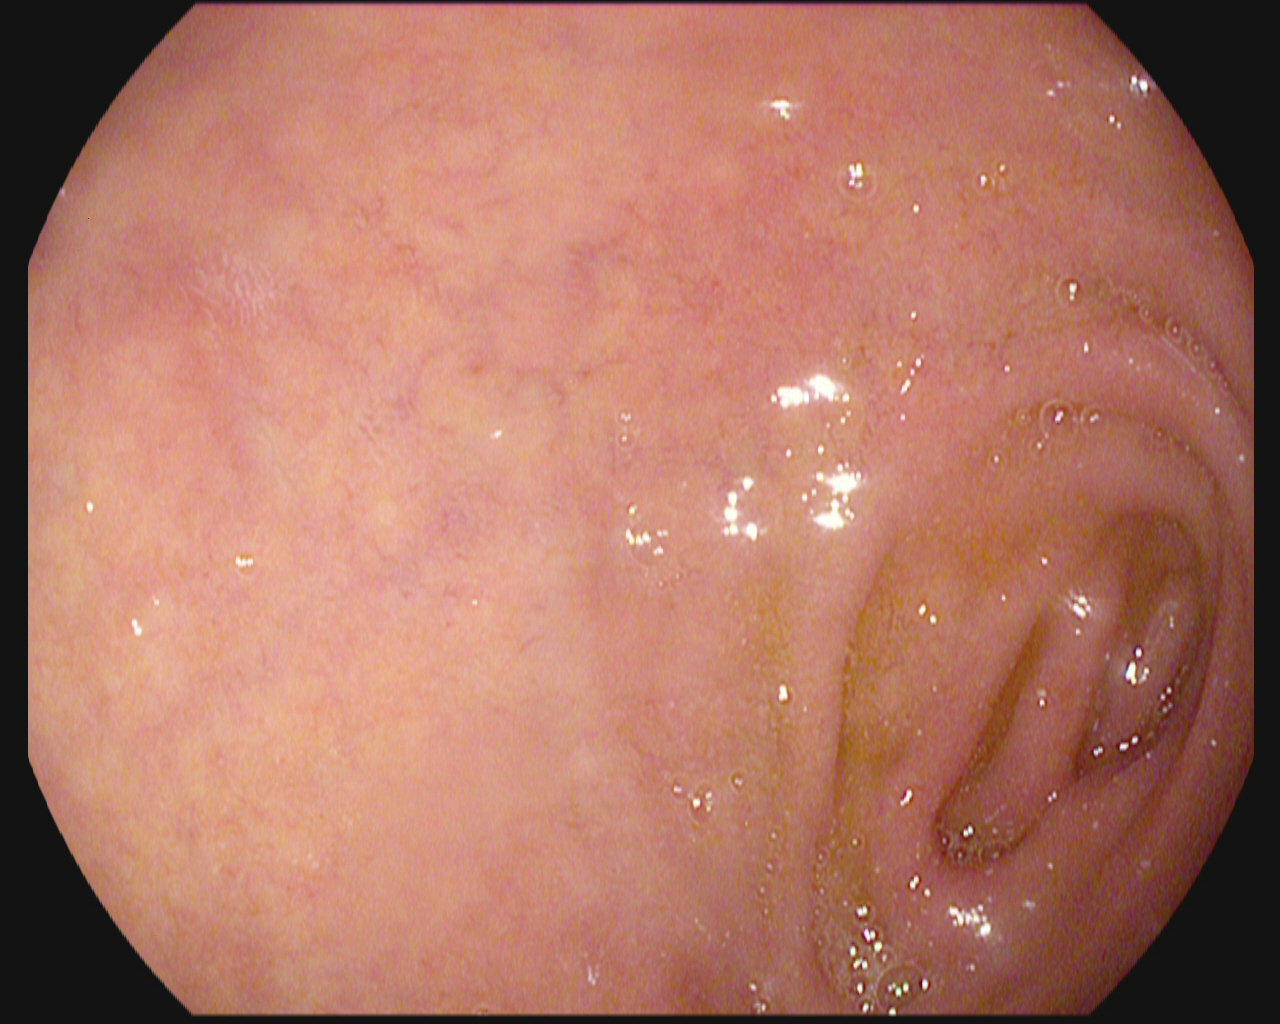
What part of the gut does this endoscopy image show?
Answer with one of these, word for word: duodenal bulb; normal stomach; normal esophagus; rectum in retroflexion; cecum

duodenal bulb